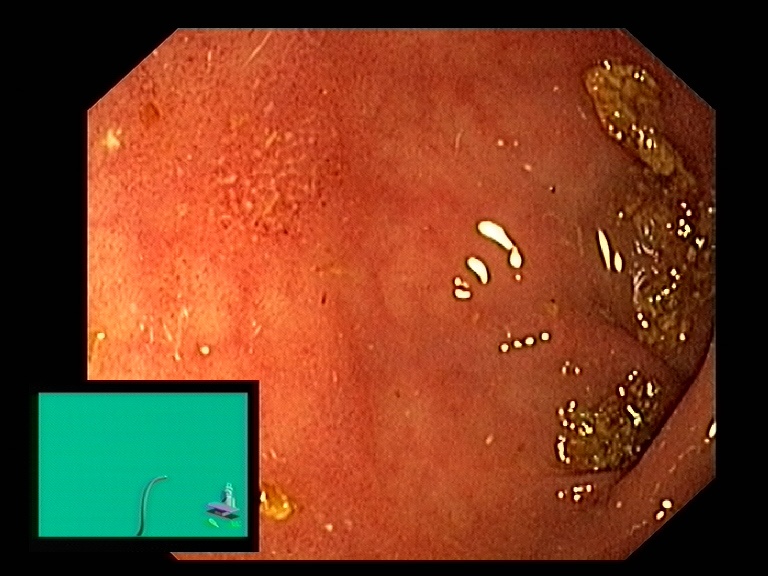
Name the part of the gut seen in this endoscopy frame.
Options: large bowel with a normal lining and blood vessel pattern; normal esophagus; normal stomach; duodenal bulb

large bowel with a normal lining and blood vessel pattern